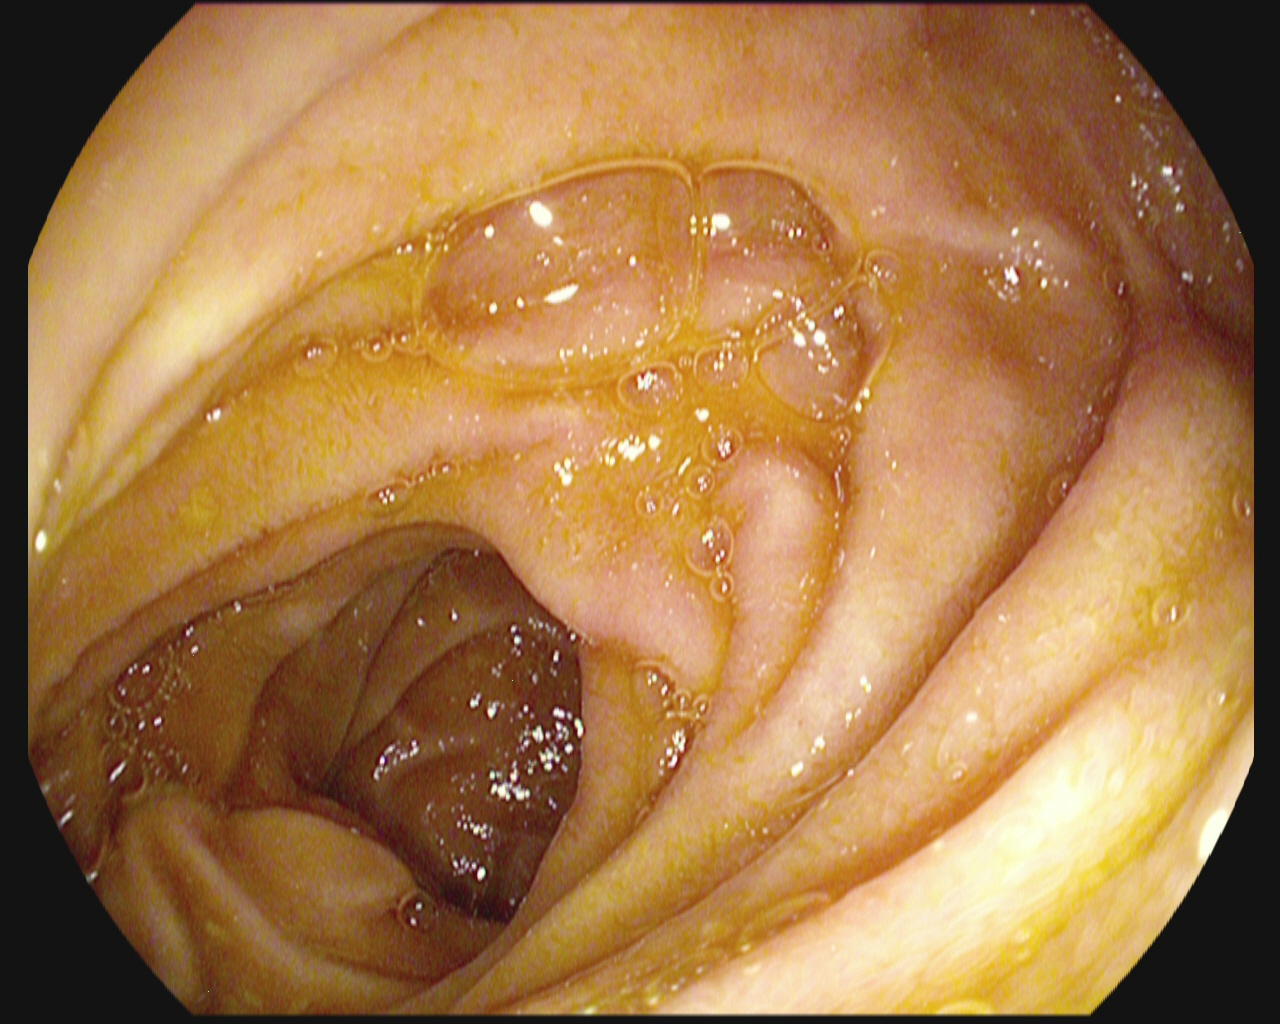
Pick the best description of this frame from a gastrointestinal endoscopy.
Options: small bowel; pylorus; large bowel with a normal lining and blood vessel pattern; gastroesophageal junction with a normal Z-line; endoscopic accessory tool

small bowel